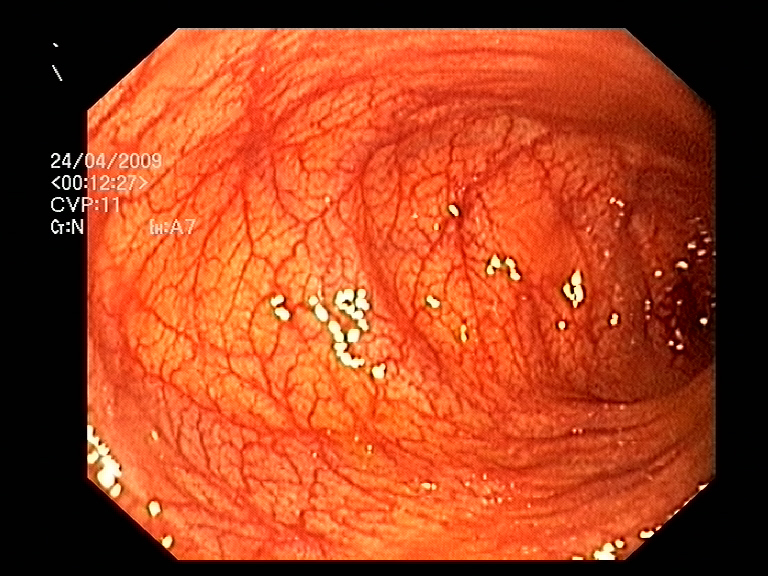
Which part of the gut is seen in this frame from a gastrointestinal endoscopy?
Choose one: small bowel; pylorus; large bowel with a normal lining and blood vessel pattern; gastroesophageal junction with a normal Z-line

large bowel with a normal lining and blood vessel pattern